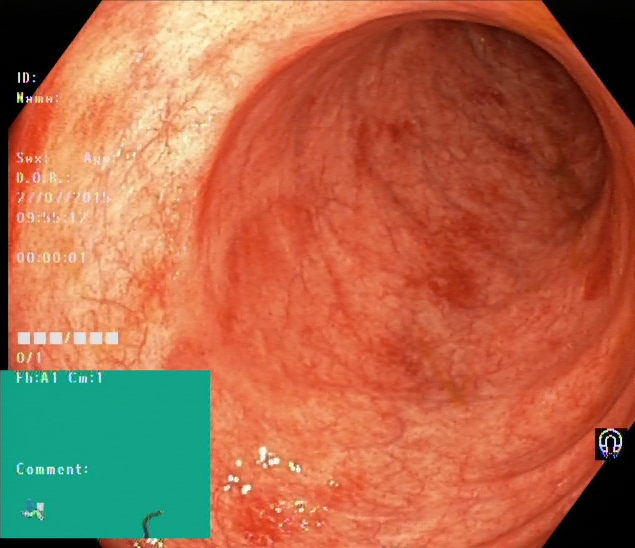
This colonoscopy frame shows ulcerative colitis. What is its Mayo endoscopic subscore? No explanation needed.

ulcerative colitis, Mayo endoscopic subscore 1